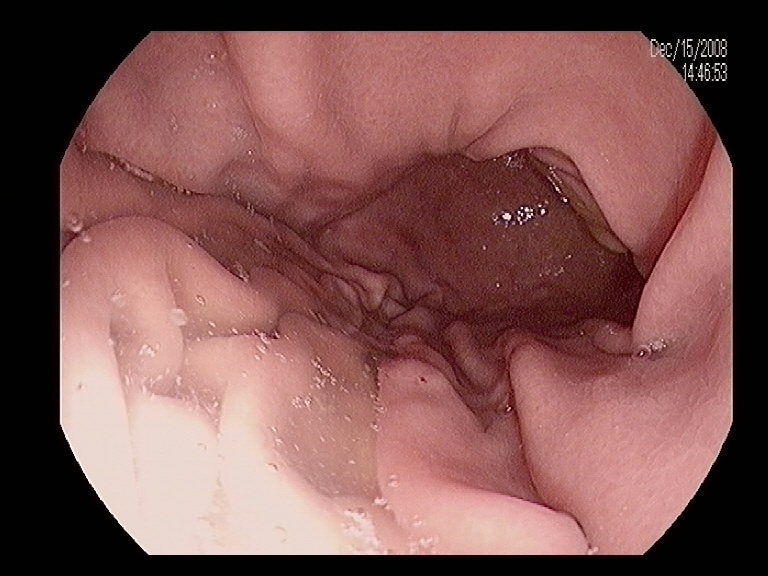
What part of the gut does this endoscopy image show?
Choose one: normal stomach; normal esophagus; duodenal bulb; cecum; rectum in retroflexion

normal stomach